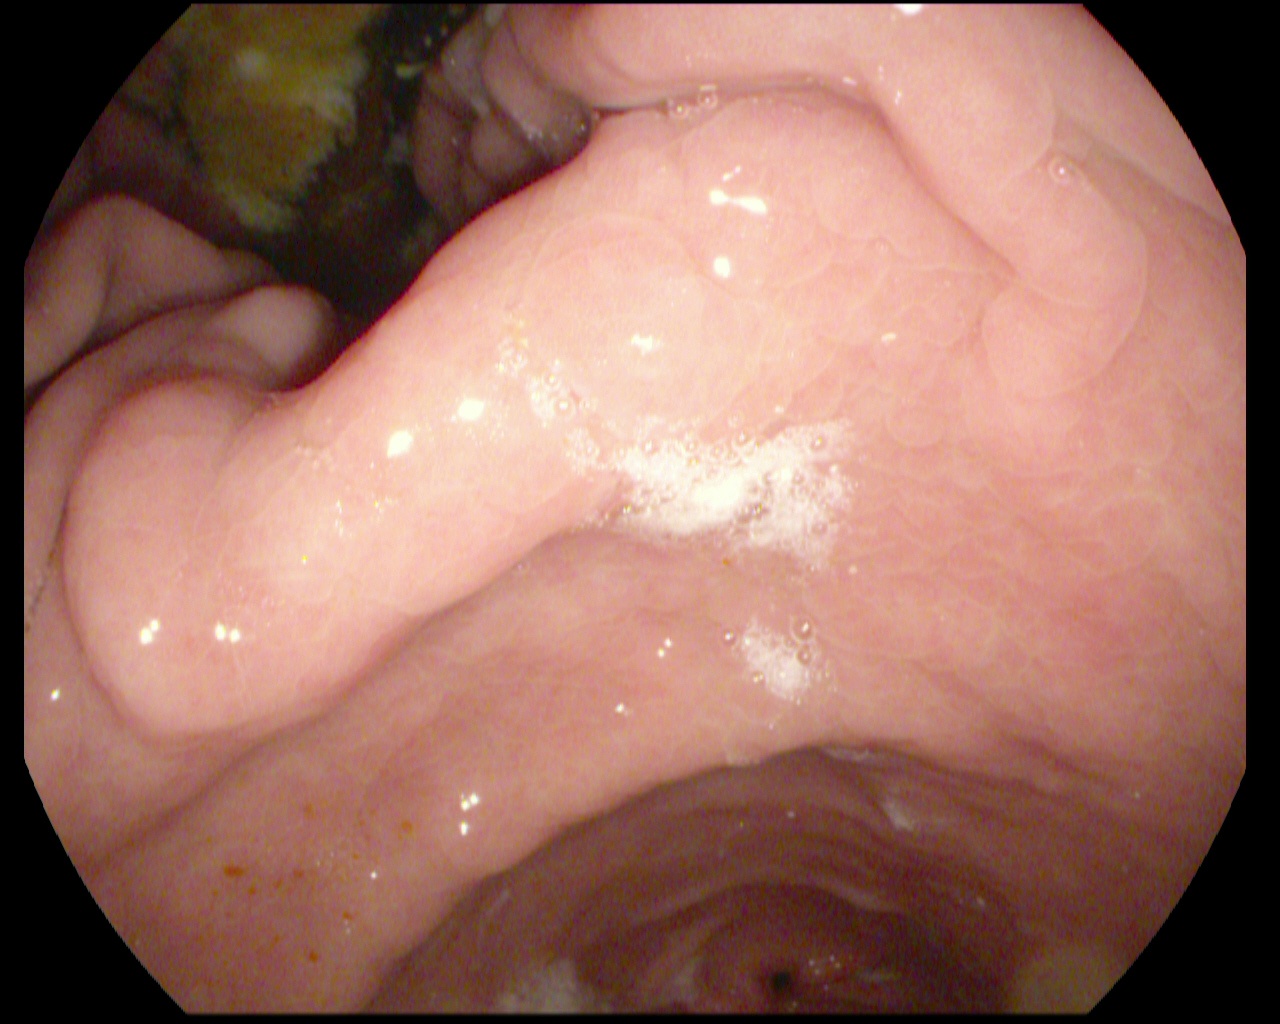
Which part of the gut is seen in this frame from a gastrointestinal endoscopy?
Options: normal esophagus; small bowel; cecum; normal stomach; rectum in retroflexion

normal stomach